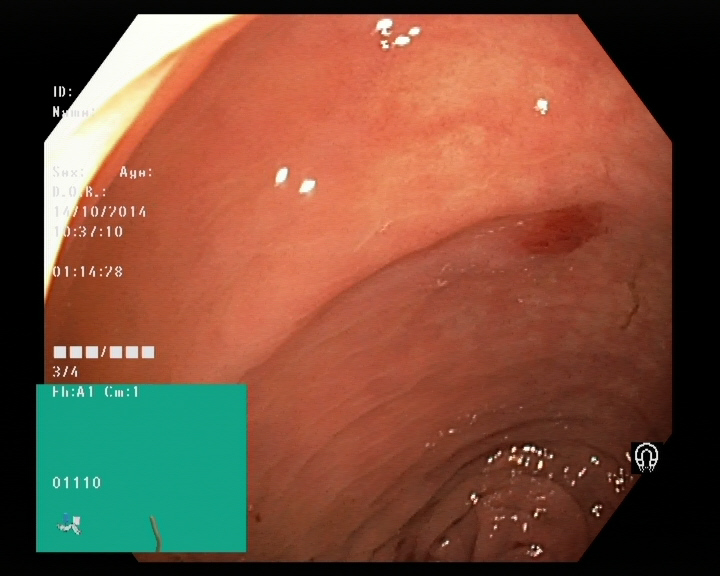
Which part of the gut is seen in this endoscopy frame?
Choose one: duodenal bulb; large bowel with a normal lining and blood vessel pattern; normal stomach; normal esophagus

large bowel with a normal lining and blood vessel pattern